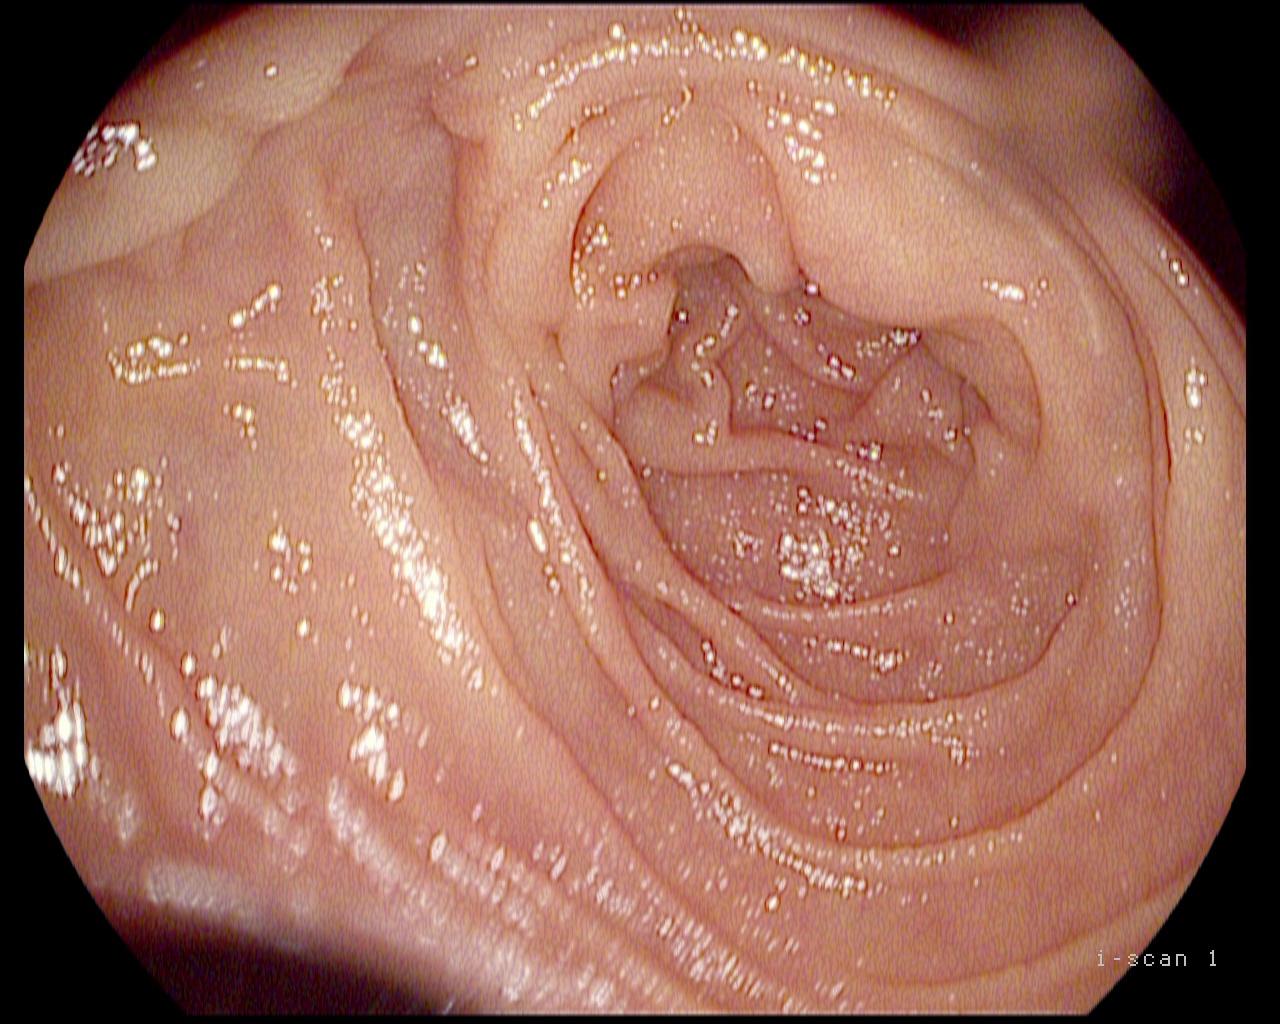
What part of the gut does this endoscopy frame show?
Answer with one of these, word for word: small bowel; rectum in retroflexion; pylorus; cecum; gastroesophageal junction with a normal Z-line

small bowel